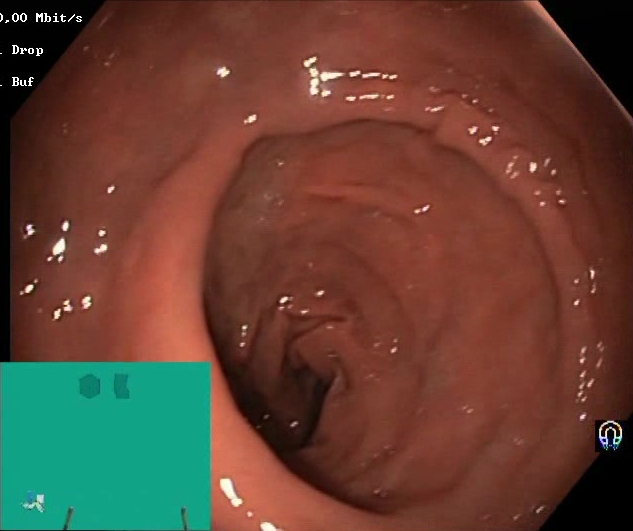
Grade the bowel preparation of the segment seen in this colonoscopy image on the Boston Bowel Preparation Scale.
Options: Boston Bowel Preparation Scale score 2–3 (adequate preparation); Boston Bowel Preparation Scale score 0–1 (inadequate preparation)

Boston Bowel Preparation Scale score 2–3 (adequate preparation)